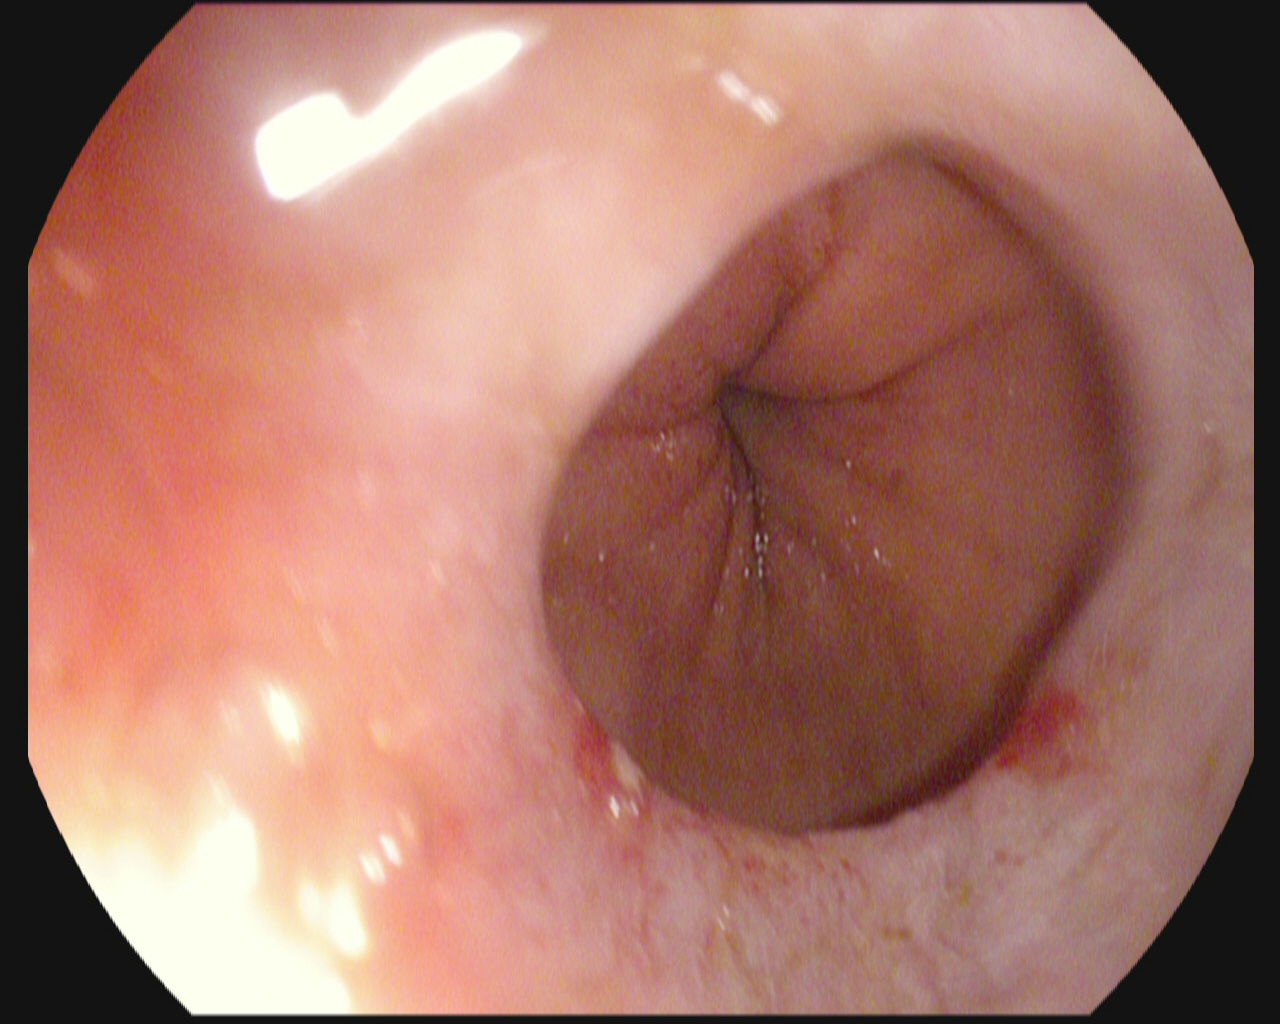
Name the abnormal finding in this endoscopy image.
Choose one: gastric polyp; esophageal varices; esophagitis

esophagitis